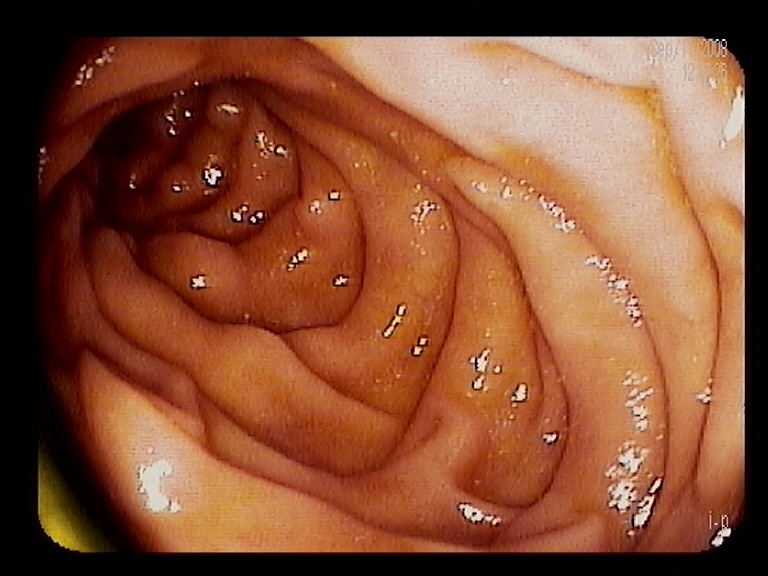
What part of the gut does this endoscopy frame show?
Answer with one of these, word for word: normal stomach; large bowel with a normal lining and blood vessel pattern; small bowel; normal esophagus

small bowel